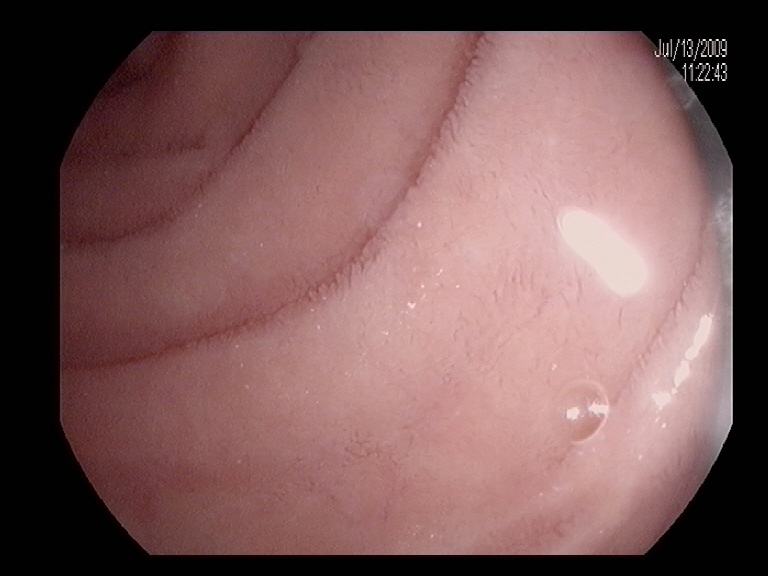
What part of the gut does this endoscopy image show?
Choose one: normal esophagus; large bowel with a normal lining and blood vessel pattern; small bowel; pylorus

small bowel